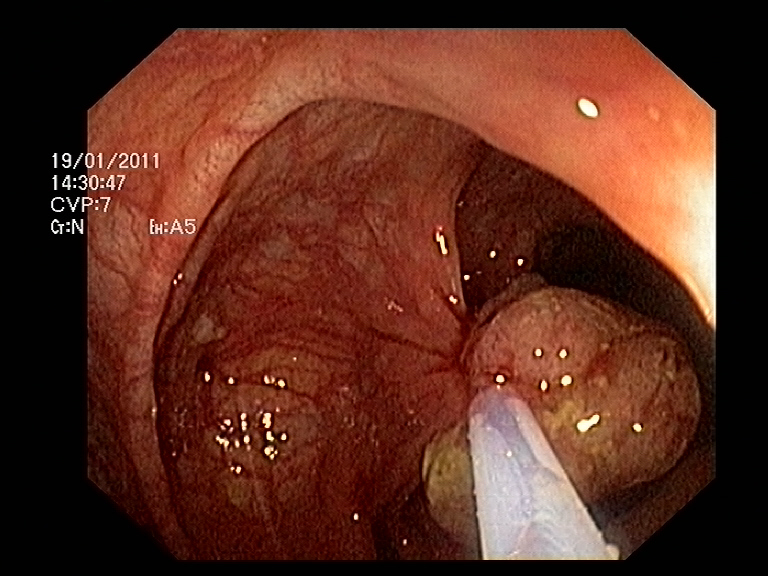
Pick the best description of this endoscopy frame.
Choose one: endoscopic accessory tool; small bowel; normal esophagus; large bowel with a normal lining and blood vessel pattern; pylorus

endoscopic accessory tool